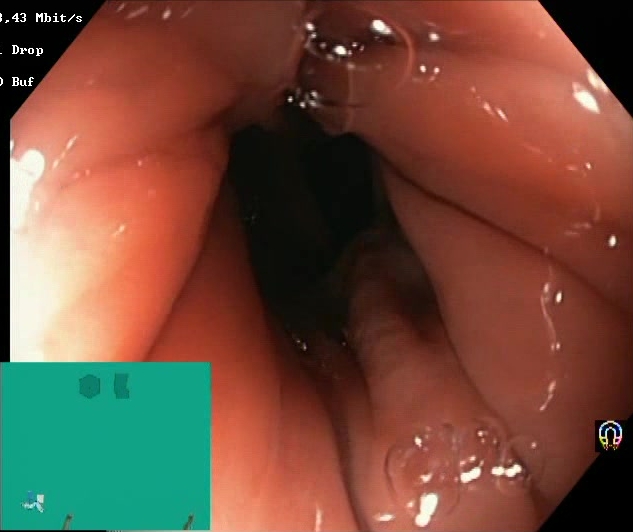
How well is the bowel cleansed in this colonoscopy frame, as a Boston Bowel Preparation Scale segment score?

Boston Bowel Preparation Scale score 2–3 (adequate preparation)